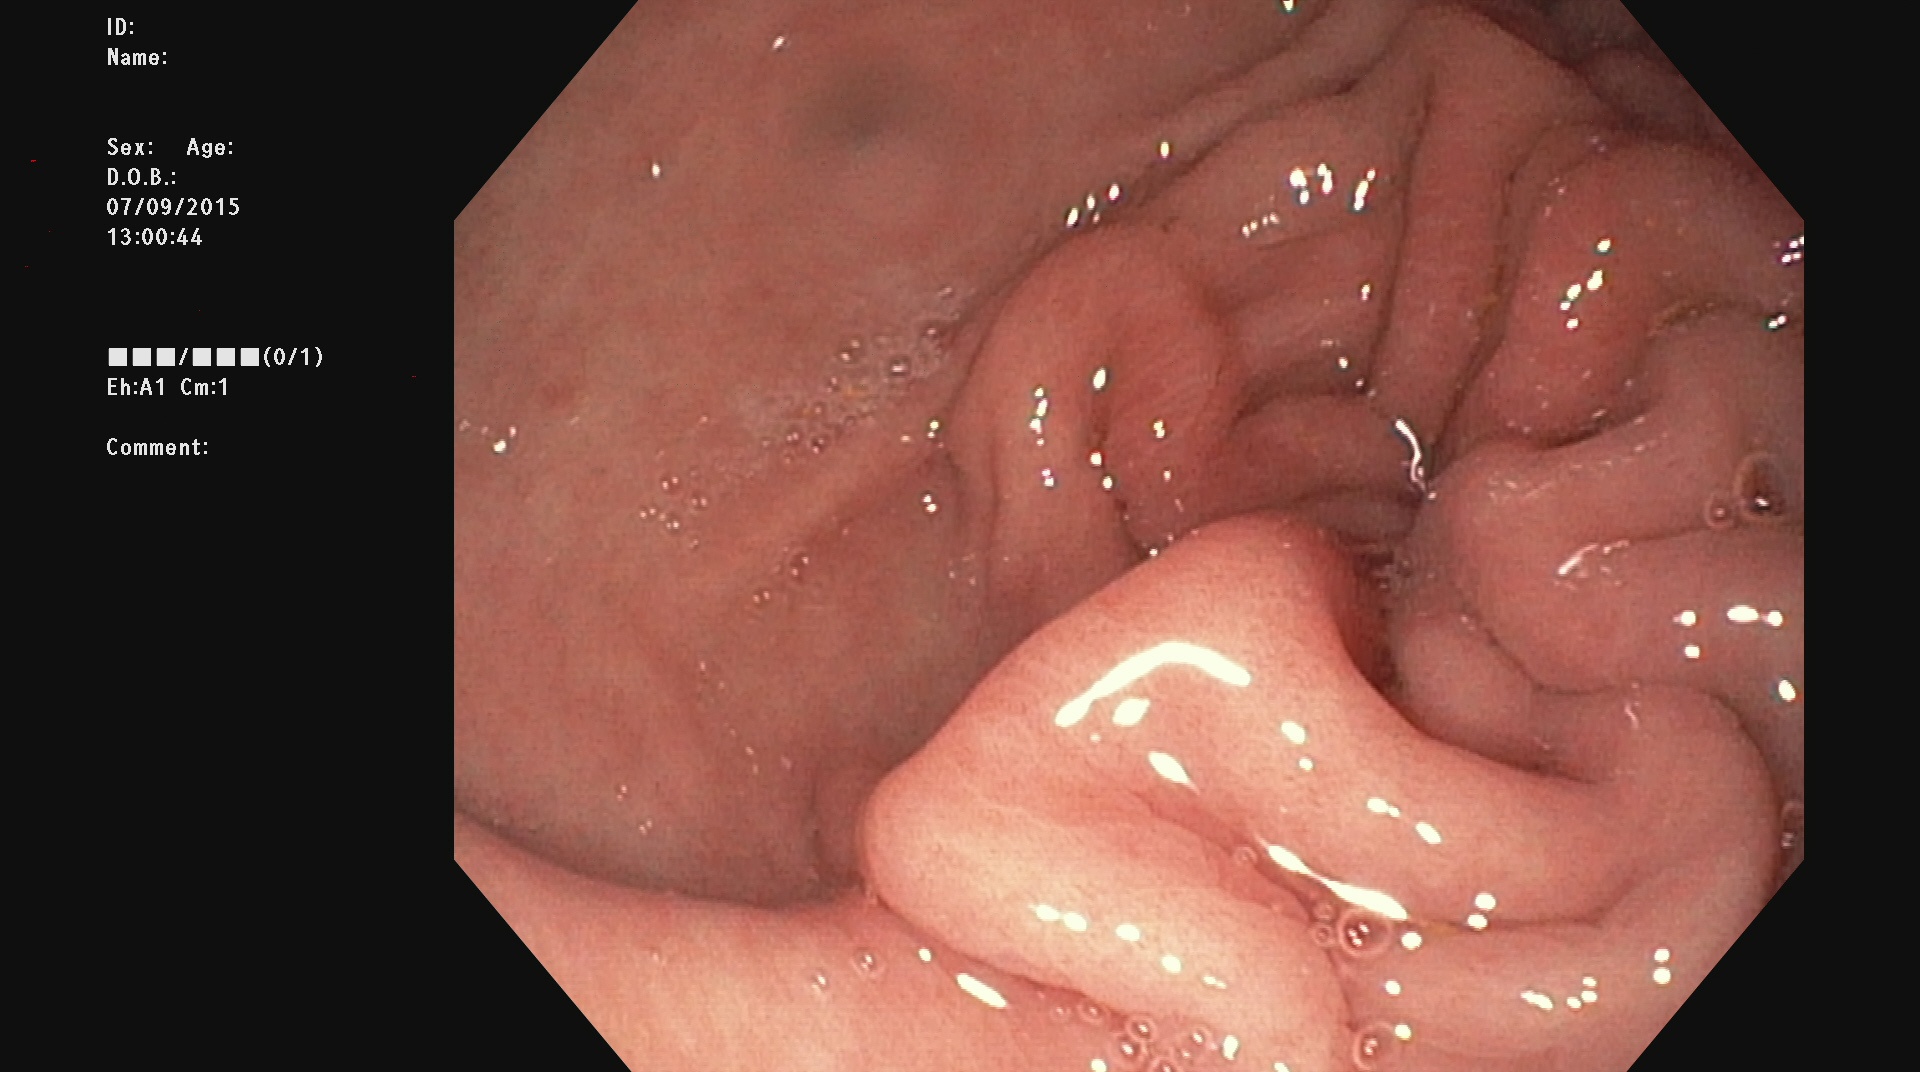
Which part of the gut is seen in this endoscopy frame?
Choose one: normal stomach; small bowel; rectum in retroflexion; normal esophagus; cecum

normal stomach